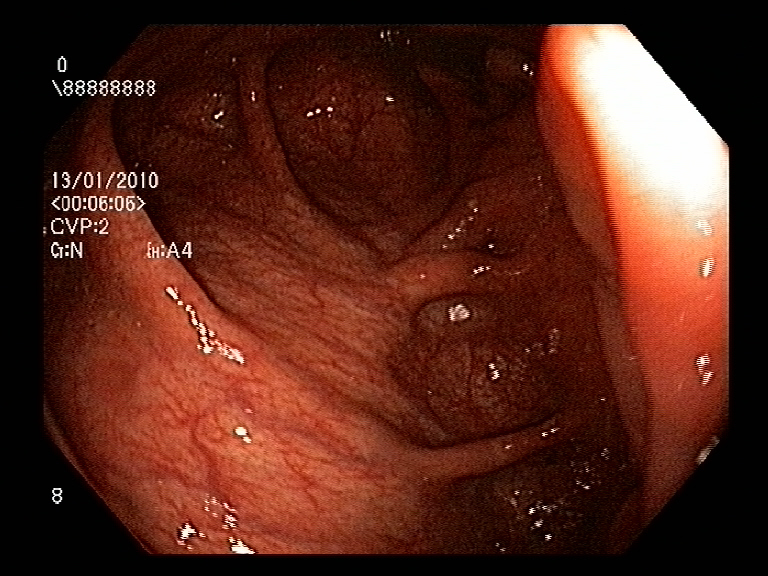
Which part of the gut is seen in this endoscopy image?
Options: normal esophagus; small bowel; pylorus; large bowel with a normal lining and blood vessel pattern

large bowel with a normal lining and blood vessel pattern